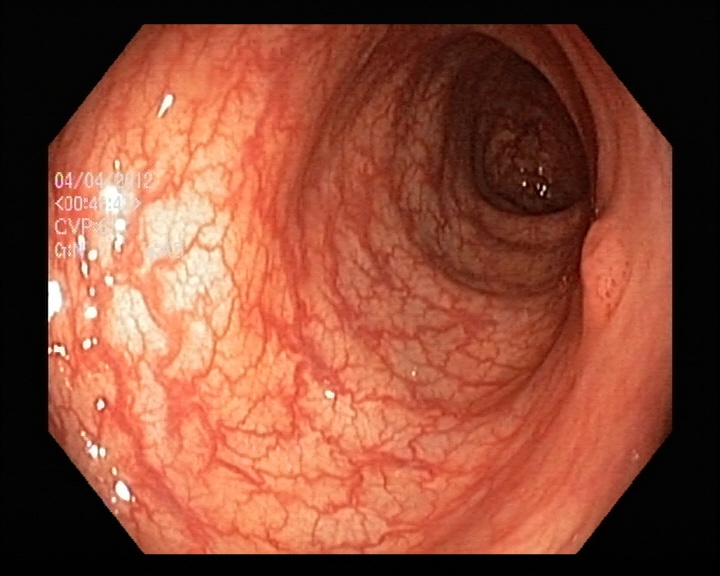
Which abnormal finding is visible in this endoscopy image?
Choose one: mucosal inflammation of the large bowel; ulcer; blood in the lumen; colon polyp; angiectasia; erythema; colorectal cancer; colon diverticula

colon polyp